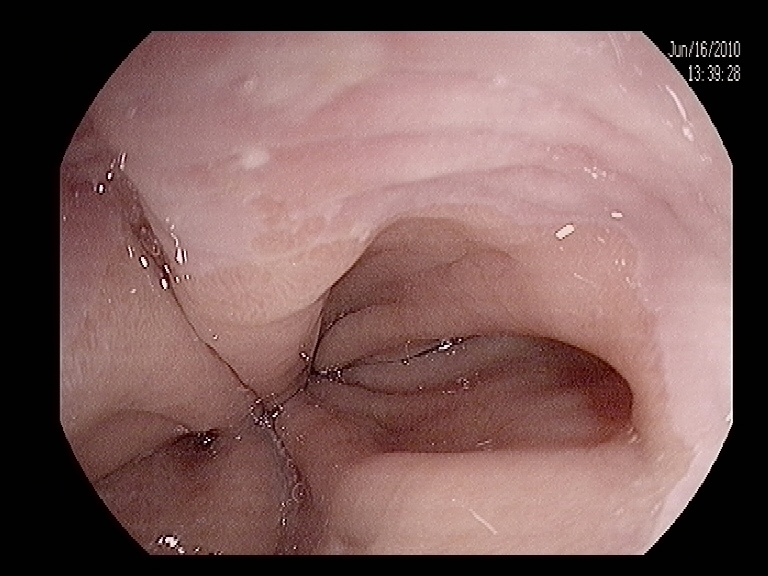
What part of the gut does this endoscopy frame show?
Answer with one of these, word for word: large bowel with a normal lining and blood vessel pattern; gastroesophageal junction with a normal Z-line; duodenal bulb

gastroesophageal junction with a normal Z-line